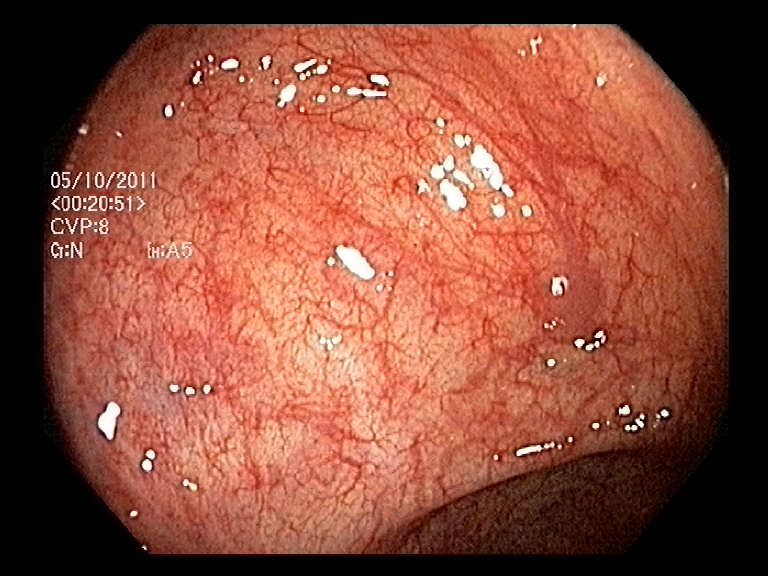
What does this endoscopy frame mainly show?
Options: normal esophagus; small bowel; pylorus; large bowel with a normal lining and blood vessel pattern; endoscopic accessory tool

large bowel with a normal lining and blood vessel pattern